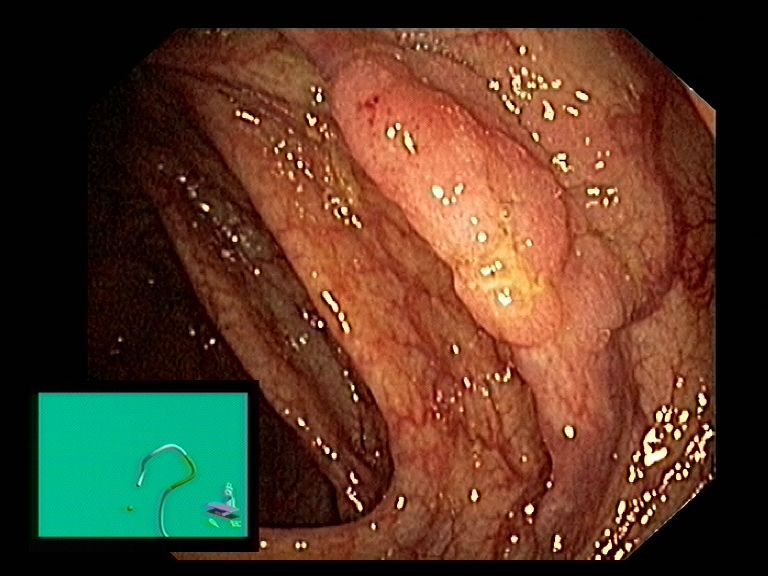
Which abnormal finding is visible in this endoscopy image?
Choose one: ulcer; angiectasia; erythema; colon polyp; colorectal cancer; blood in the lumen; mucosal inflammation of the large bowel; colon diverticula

colon polyp